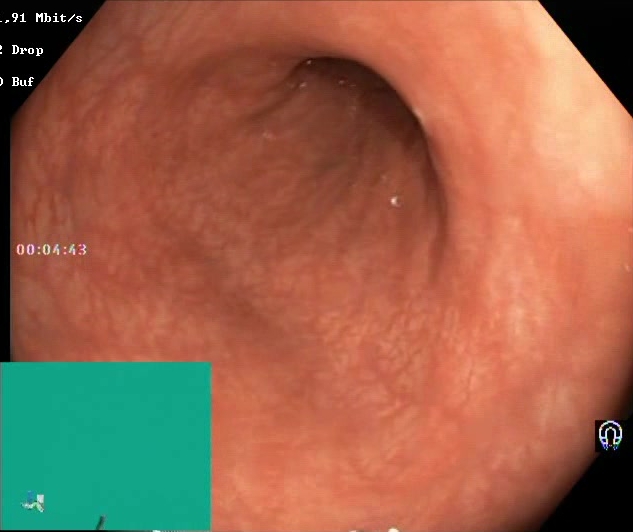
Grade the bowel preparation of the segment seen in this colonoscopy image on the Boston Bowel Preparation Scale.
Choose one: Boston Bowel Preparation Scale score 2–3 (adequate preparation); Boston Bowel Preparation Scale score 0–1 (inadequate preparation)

Boston Bowel Preparation Scale score 2–3 (adequate preparation)